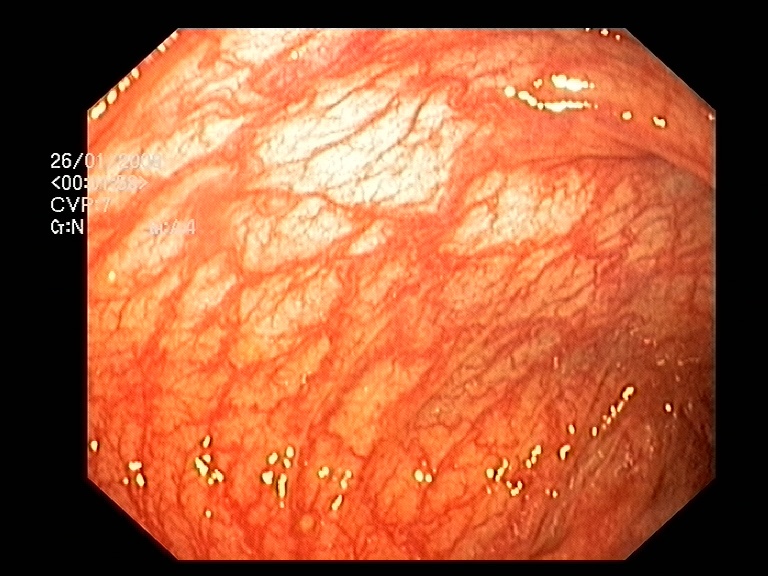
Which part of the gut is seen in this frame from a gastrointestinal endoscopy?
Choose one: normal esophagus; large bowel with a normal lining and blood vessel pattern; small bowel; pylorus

large bowel with a normal lining and blood vessel pattern